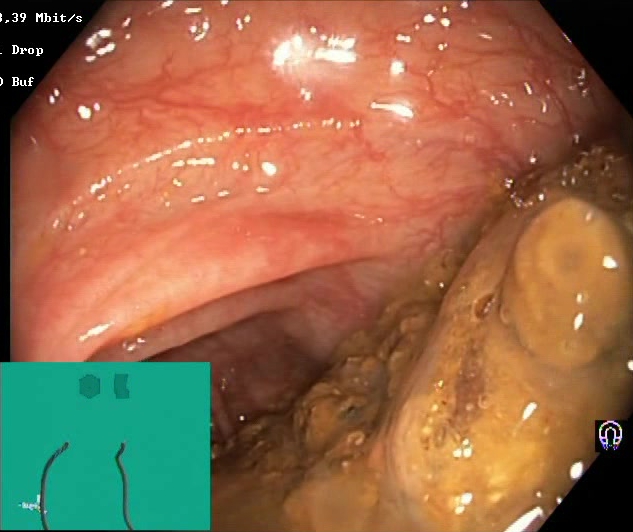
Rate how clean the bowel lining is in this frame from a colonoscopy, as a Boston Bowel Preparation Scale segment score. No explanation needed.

Boston Bowel Preparation Scale score 0–1 (inadequate preparation)